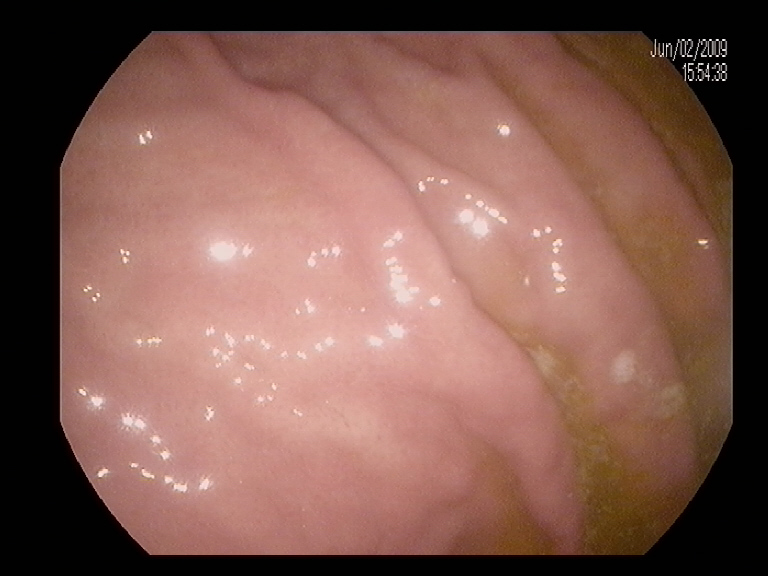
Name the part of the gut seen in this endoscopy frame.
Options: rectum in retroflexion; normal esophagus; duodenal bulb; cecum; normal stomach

normal stomach